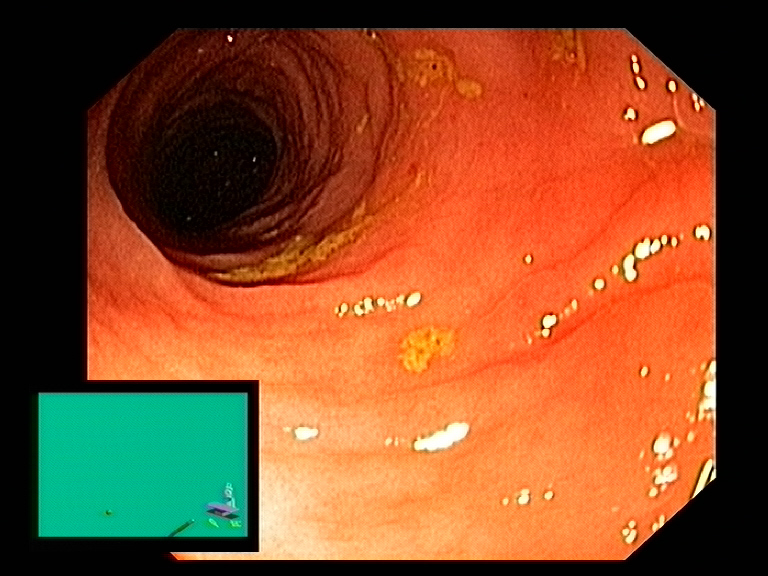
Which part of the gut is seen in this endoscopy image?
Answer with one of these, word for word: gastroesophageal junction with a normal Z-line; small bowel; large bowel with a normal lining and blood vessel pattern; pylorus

large bowel with a normal lining and blood vessel pattern